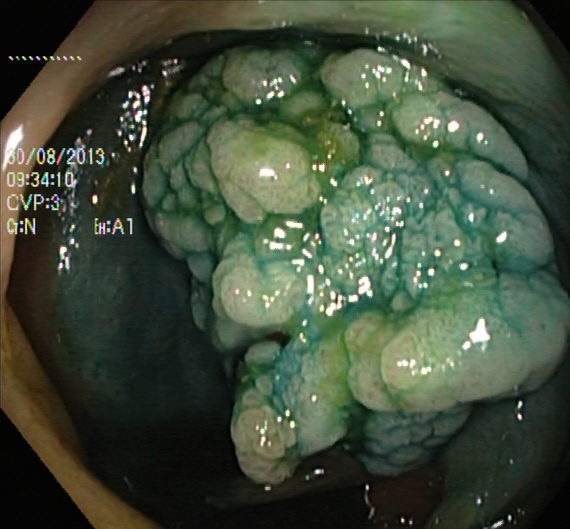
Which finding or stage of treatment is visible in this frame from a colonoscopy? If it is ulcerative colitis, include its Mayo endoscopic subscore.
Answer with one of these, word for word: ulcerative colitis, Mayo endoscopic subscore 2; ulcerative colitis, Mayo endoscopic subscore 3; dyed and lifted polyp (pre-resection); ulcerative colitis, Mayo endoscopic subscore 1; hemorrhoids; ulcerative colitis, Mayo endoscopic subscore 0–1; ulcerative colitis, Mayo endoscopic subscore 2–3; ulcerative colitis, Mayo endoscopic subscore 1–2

dyed and lifted polyp (pre-resection)